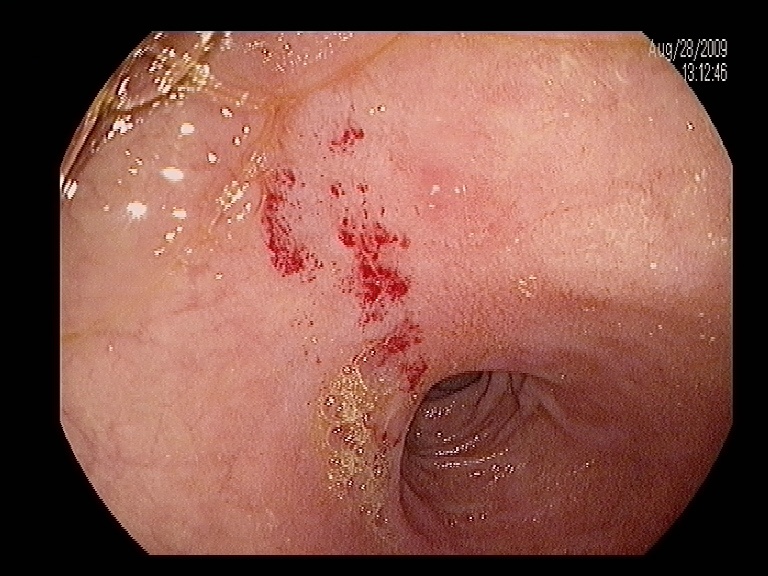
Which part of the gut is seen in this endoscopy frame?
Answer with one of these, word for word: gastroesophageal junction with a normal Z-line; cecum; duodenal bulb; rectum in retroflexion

duodenal bulb